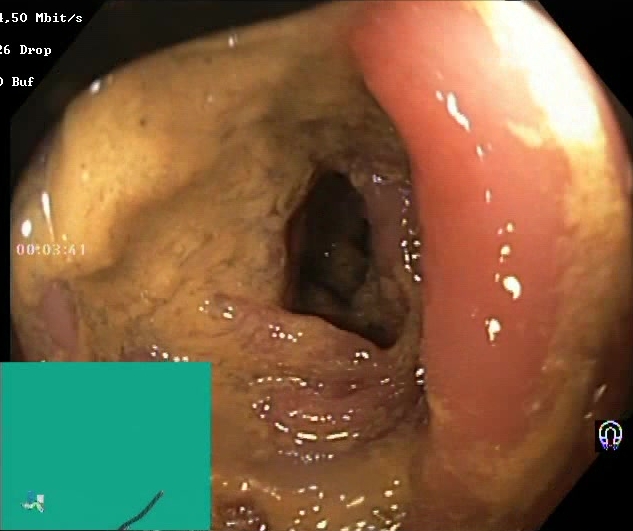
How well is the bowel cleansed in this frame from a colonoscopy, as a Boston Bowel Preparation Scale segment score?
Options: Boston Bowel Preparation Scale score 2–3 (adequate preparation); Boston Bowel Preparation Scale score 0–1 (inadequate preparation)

Boston Bowel Preparation Scale score 0–1 (inadequate preparation)